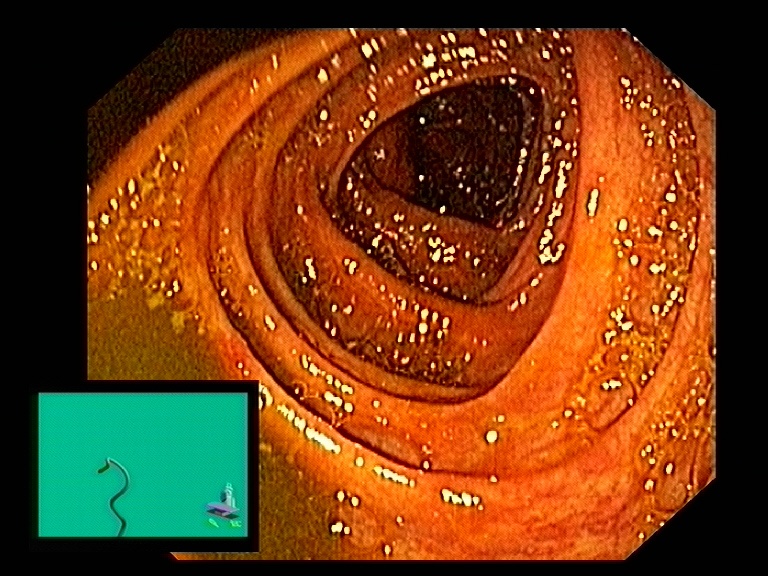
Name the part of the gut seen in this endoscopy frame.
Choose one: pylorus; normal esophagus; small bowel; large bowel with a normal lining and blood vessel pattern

large bowel with a normal lining and blood vessel pattern